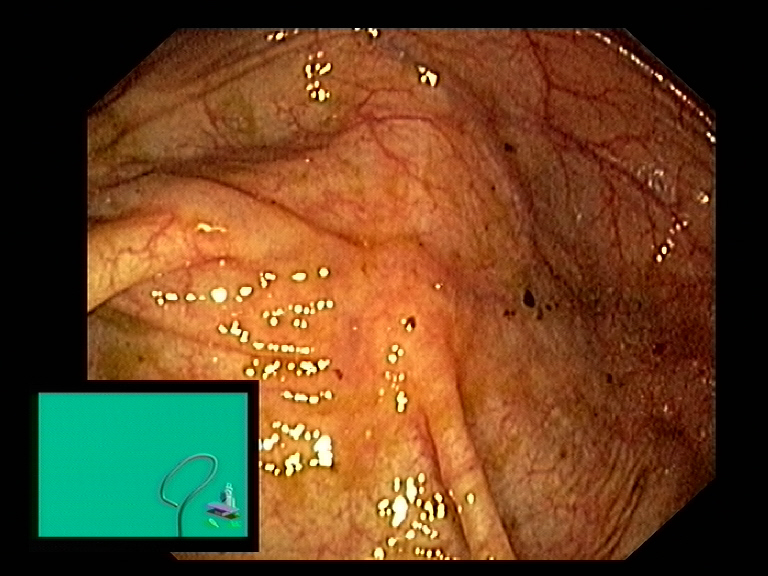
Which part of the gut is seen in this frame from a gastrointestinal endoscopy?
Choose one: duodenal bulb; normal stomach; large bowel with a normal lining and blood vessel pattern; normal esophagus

large bowel with a normal lining and blood vessel pattern